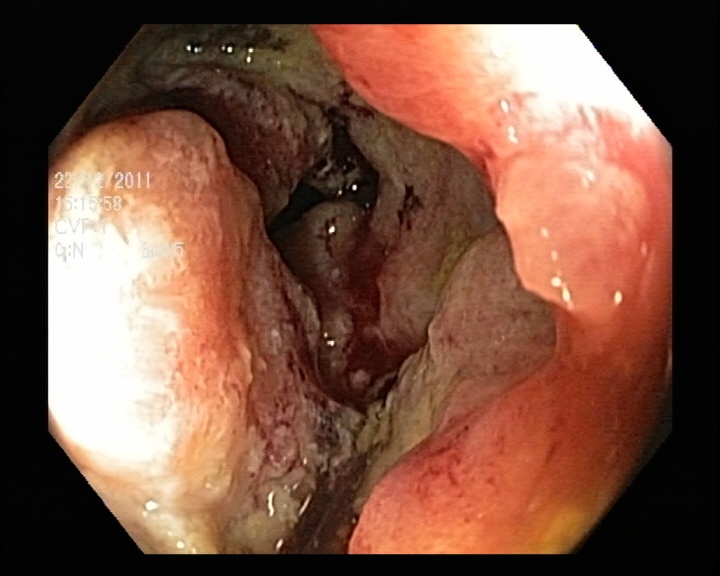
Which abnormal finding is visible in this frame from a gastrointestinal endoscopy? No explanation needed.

colorectal cancer